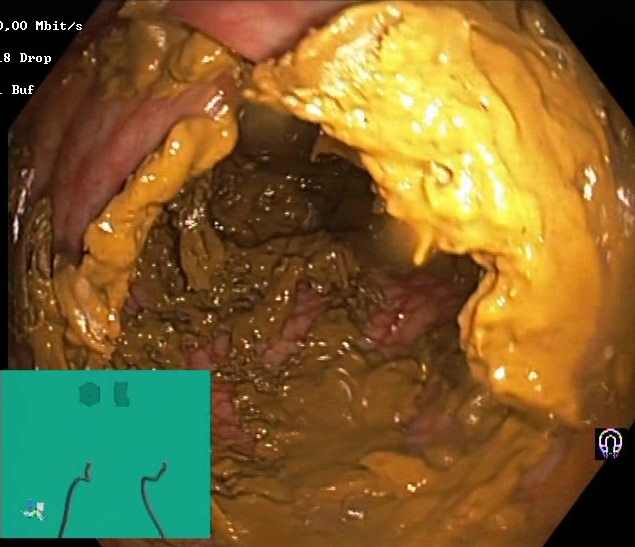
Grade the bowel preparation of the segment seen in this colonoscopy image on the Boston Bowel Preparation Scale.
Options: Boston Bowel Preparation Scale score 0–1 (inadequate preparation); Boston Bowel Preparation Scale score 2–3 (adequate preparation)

Boston Bowel Preparation Scale score 0–1 (inadequate preparation)